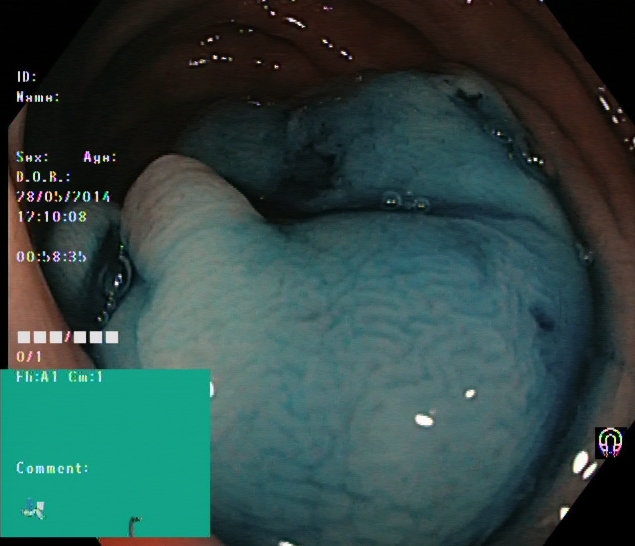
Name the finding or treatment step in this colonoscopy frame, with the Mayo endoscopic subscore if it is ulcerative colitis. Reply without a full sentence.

dyed and lifted polyp (pre-resection)